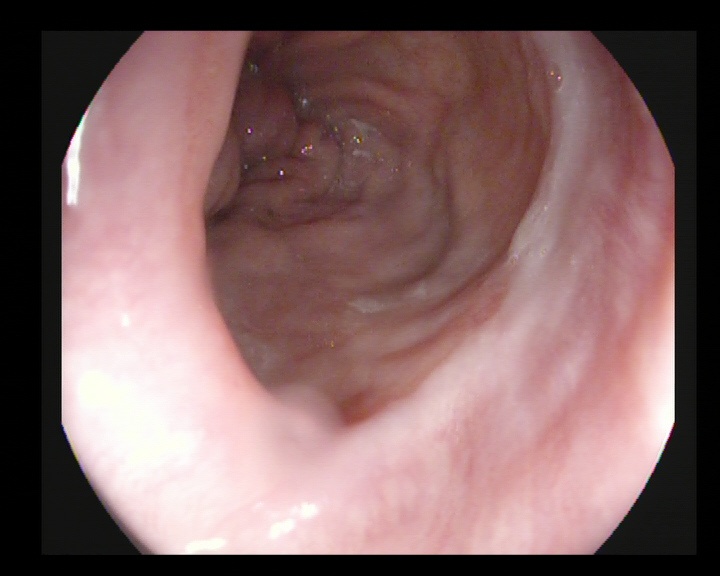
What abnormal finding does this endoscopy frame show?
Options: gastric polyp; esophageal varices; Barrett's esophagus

Barrett's esophagus